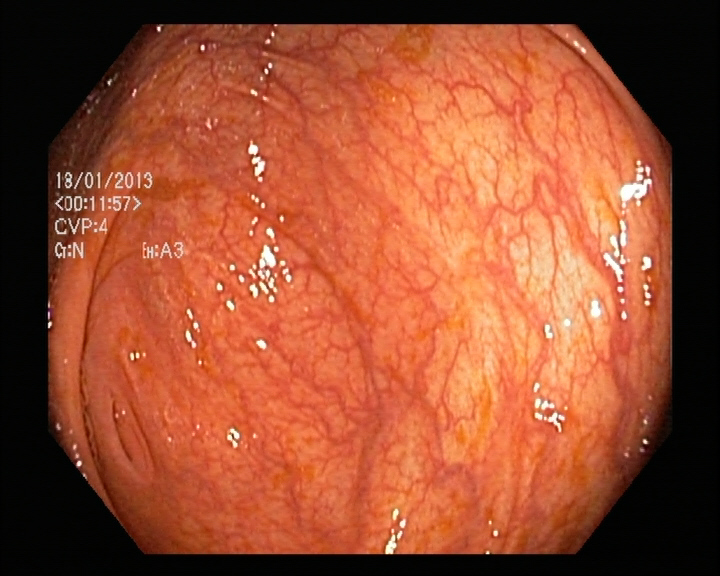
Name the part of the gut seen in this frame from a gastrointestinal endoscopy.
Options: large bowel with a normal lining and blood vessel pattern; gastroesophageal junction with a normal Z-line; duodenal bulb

large bowel with a normal lining and blood vessel pattern